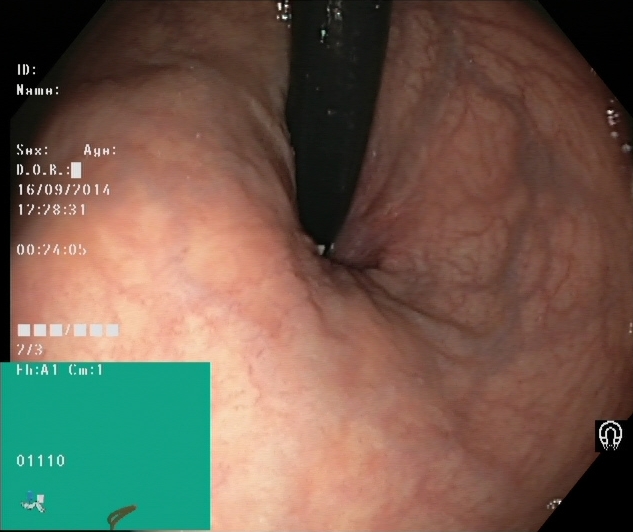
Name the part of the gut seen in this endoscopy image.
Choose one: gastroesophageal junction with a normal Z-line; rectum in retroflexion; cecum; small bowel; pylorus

rectum in retroflexion